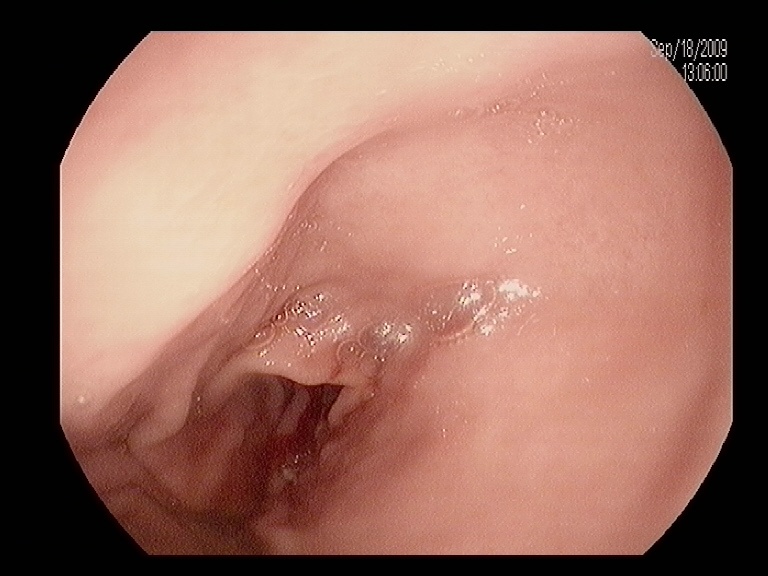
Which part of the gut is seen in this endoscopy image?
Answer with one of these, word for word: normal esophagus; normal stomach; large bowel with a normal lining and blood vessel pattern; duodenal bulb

normal stomach